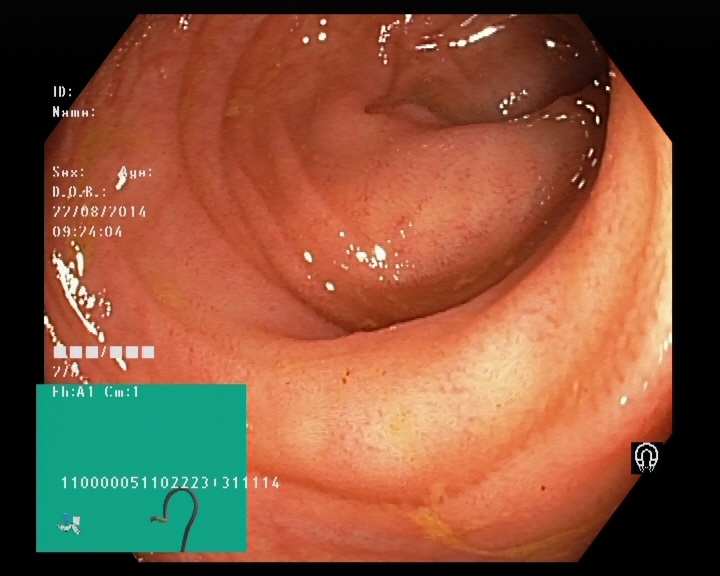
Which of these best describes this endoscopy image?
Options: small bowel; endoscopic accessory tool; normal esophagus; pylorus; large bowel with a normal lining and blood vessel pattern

large bowel with a normal lining and blood vessel pattern